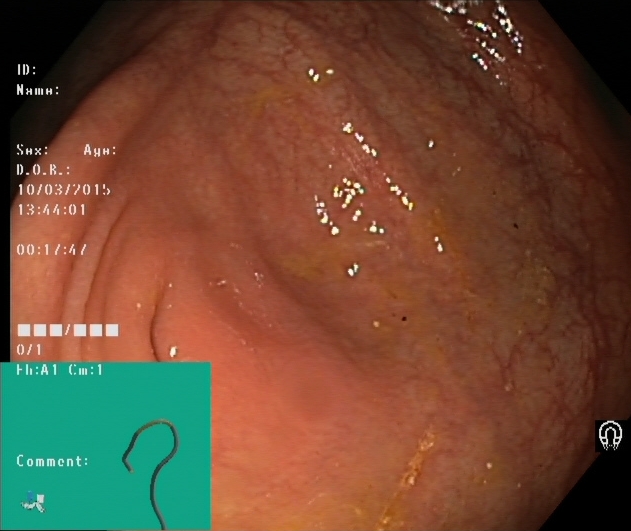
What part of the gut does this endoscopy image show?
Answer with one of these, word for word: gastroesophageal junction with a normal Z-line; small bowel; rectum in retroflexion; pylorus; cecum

cecum